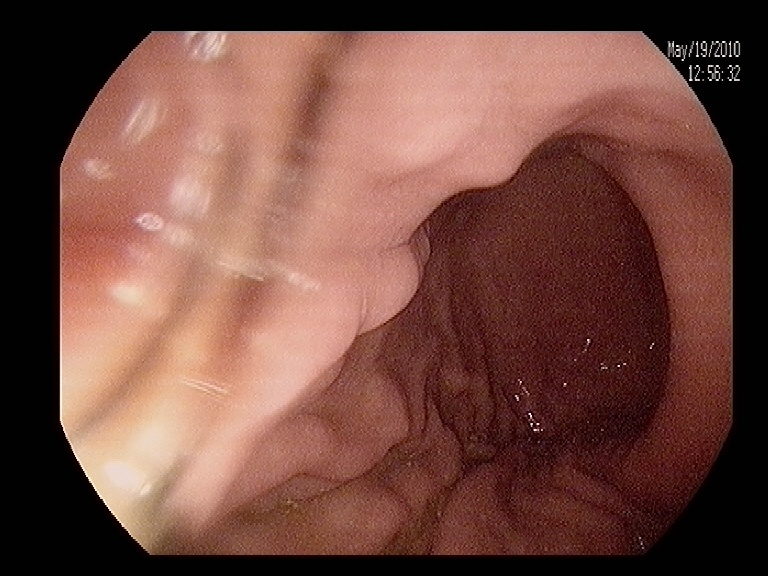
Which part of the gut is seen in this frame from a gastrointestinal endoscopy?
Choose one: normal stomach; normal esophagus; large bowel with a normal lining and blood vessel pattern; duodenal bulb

normal stomach